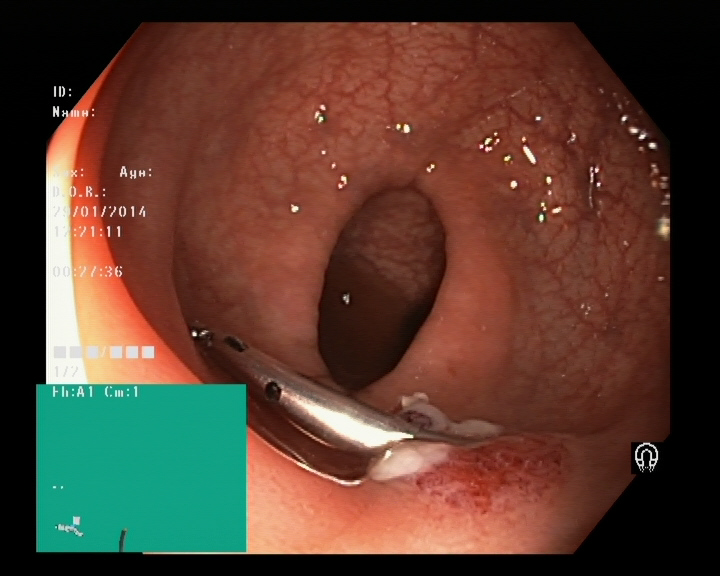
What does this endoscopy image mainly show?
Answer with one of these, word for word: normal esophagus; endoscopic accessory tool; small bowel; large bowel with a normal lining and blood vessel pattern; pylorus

endoscopic accessory tool